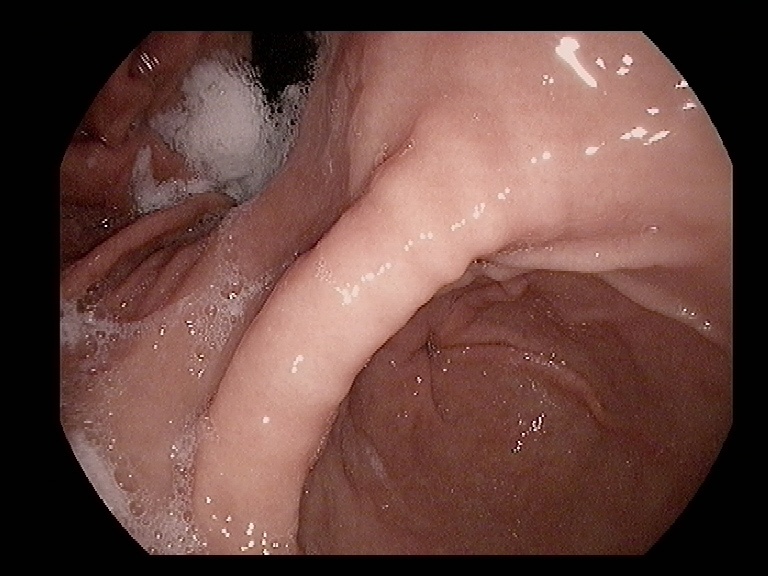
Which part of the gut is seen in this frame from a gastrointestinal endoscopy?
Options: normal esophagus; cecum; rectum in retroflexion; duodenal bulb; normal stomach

normal stomach